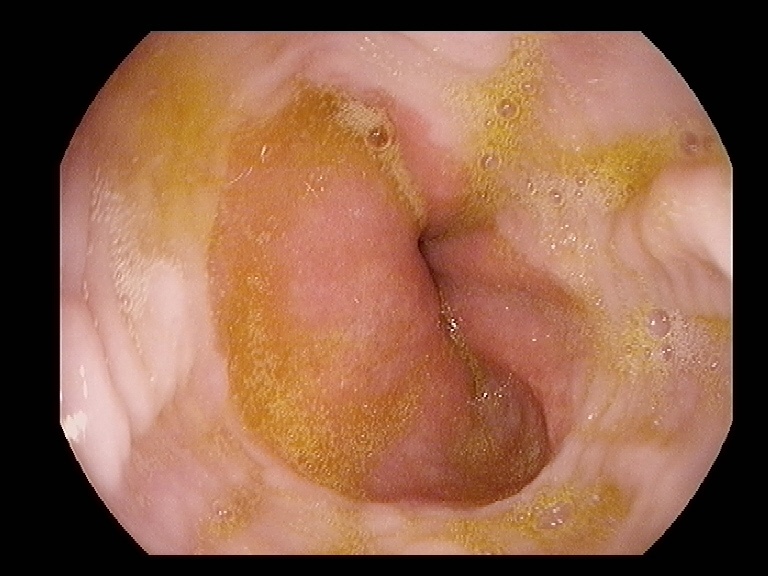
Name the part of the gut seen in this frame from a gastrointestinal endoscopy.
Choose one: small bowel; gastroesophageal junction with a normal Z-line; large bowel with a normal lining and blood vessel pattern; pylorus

gastroesophageal junction with a normal Z-line